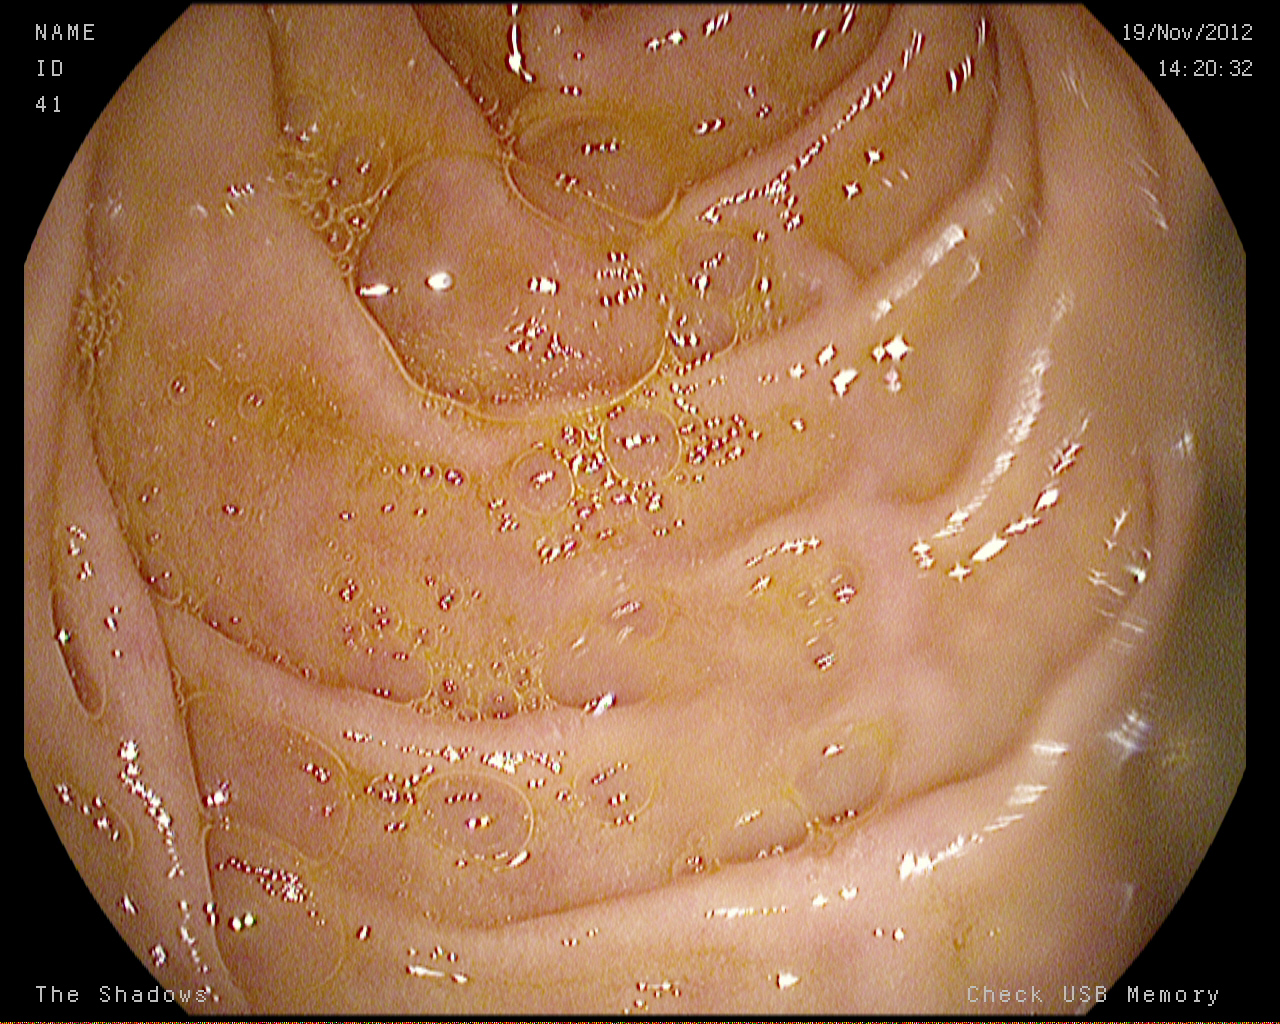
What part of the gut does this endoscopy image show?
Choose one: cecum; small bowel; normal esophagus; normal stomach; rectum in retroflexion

small bowel